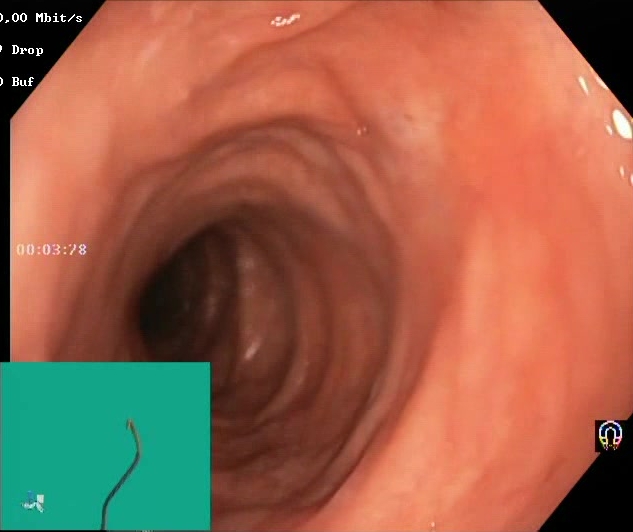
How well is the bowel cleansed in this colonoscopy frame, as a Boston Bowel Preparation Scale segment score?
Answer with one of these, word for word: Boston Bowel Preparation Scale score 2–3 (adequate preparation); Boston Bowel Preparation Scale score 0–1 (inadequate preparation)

Boston Bowel Preparation Scale score 2–3 (adequate preparation)